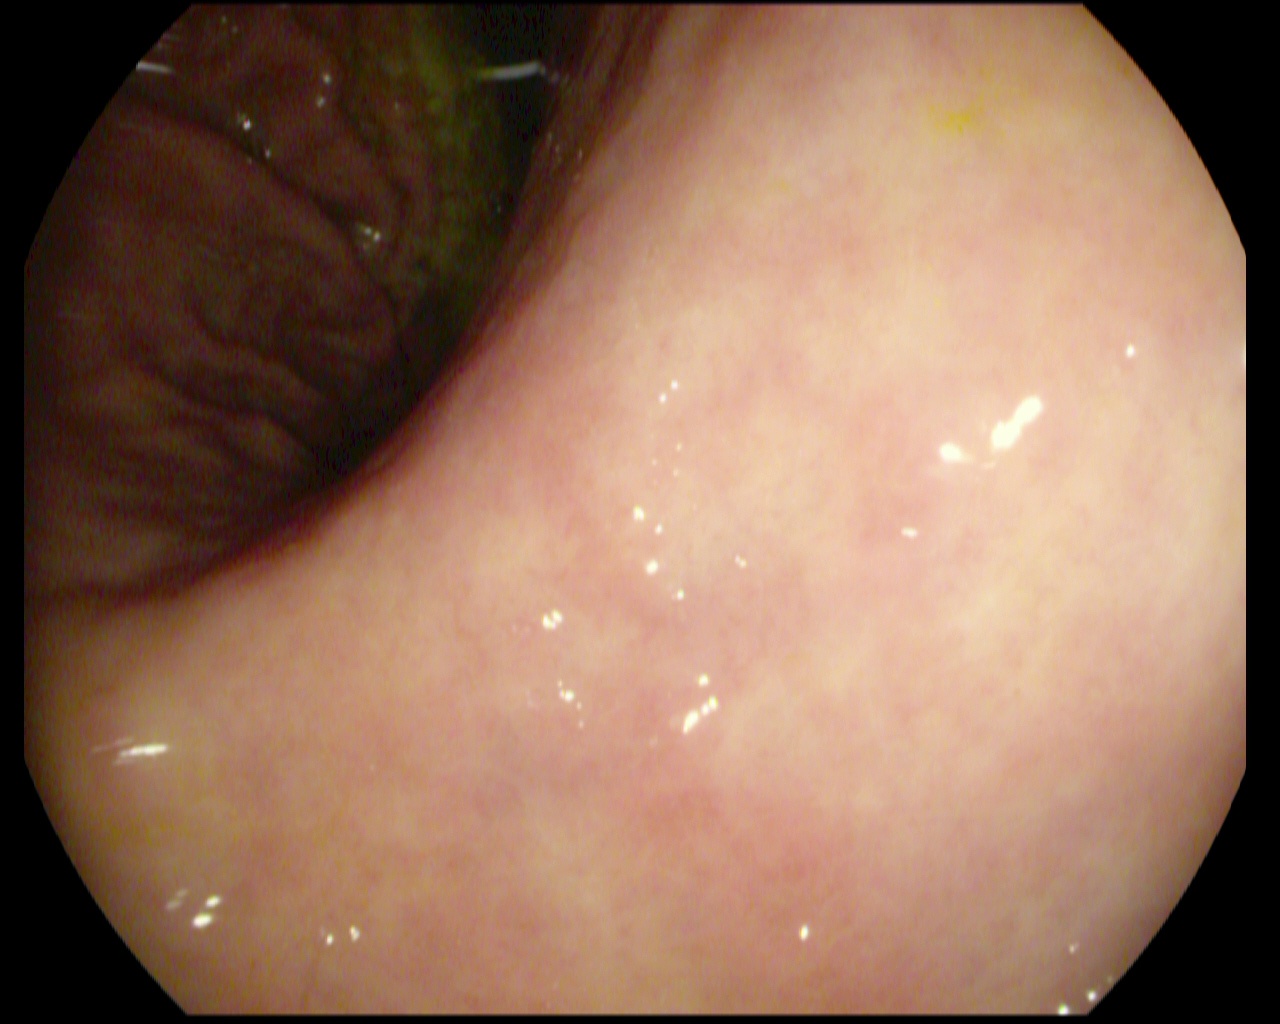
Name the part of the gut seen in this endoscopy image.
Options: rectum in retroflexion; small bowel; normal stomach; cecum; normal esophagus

normal stomach